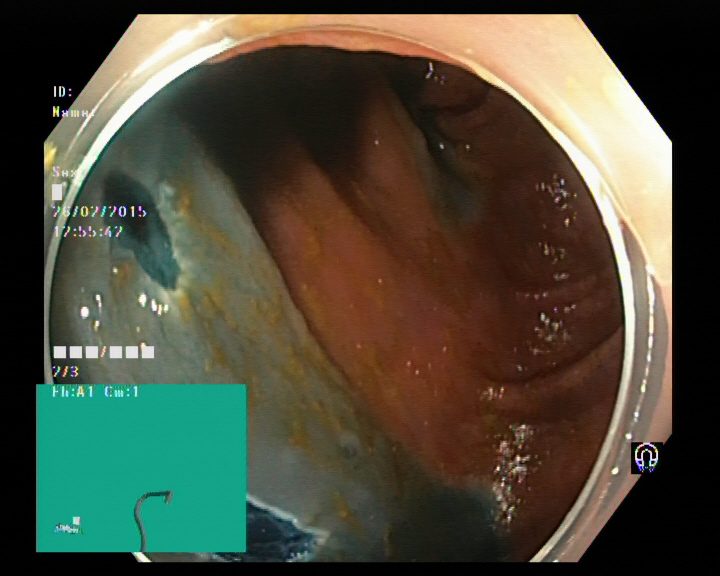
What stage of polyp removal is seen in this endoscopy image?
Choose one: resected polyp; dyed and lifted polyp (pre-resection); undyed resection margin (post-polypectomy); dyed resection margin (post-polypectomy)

dyed resection margin (post-polypectomy)